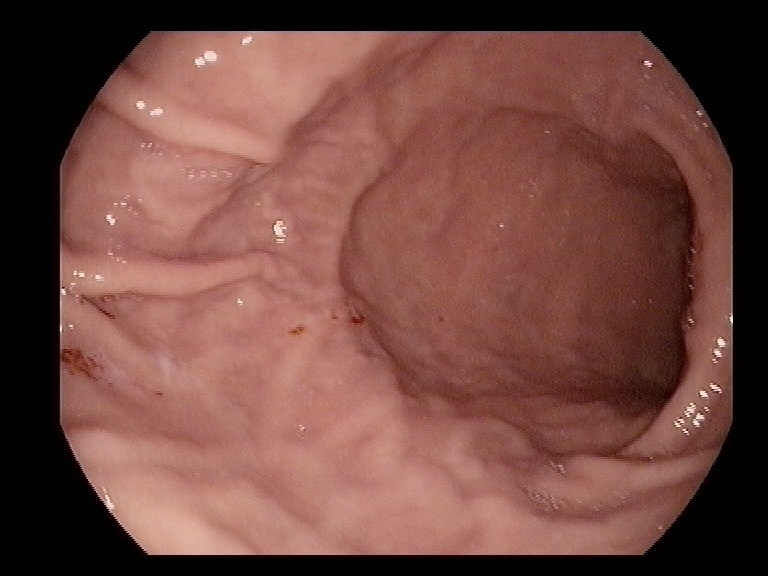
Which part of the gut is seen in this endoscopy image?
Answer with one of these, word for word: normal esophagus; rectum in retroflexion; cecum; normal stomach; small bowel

normal stomach